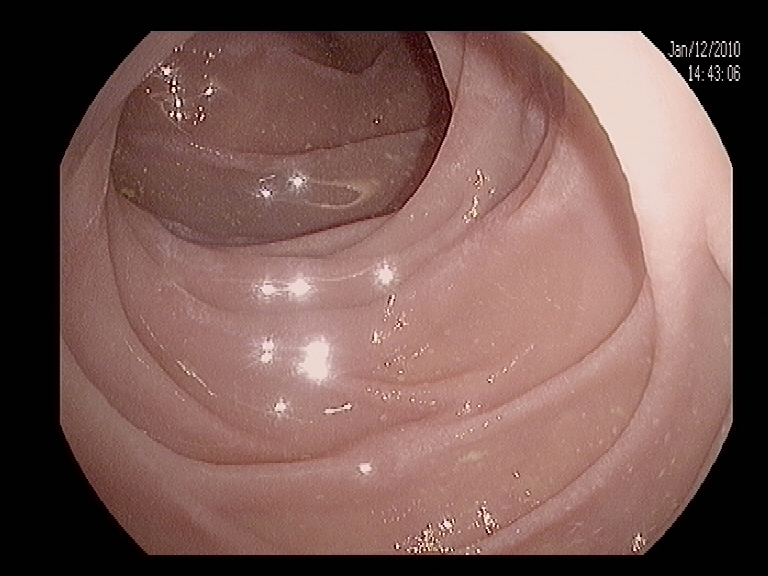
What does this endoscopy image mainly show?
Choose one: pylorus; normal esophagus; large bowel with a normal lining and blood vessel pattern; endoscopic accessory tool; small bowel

small bowel